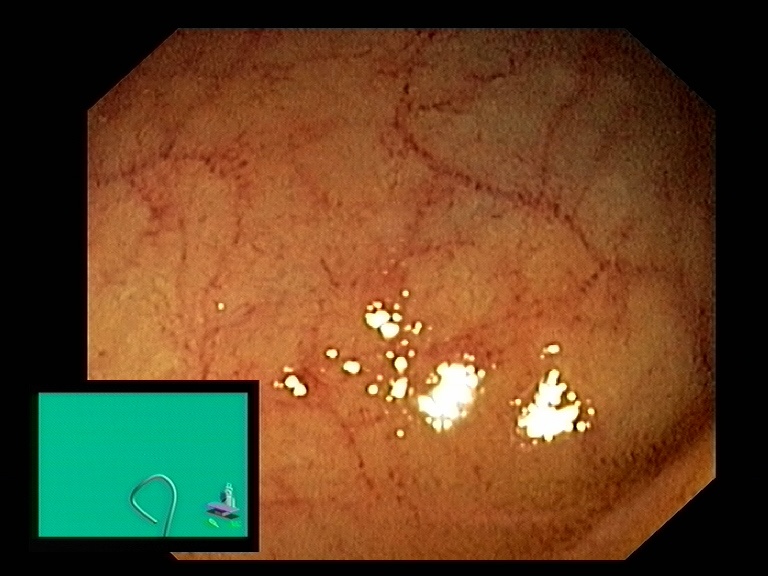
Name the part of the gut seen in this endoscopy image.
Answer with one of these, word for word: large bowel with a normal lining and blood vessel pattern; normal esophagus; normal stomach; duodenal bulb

large bowel with a normal lining and blood vessel pattern